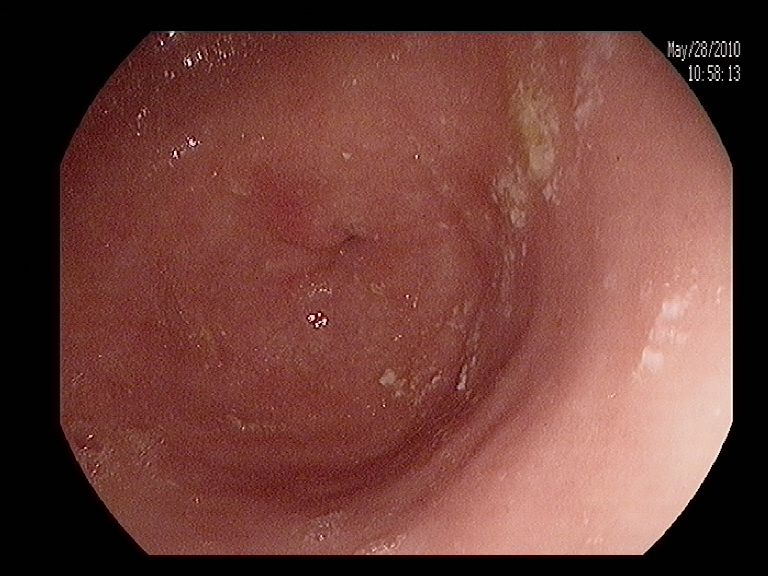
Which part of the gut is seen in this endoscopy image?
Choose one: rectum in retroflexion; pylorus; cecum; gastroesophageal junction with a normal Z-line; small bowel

pylorus